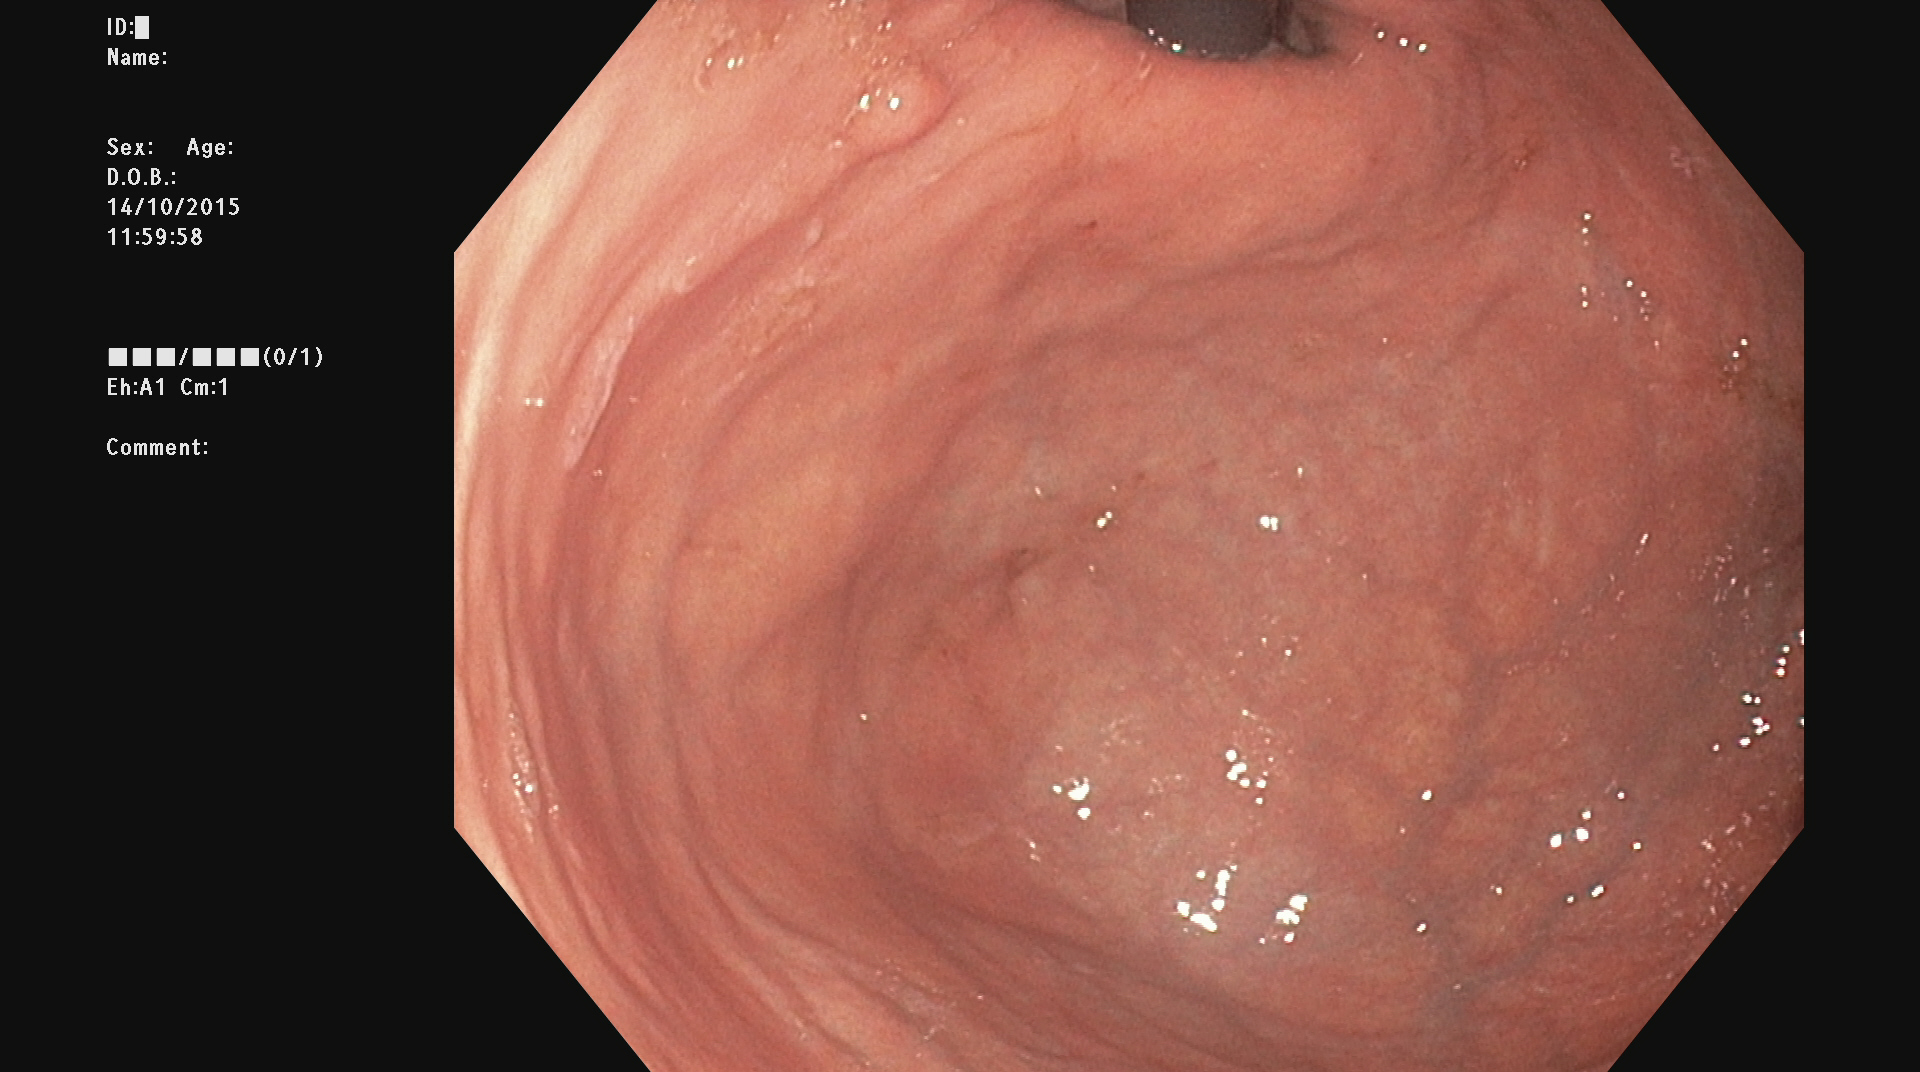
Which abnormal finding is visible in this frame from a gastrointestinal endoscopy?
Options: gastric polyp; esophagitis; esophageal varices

gastric polyp